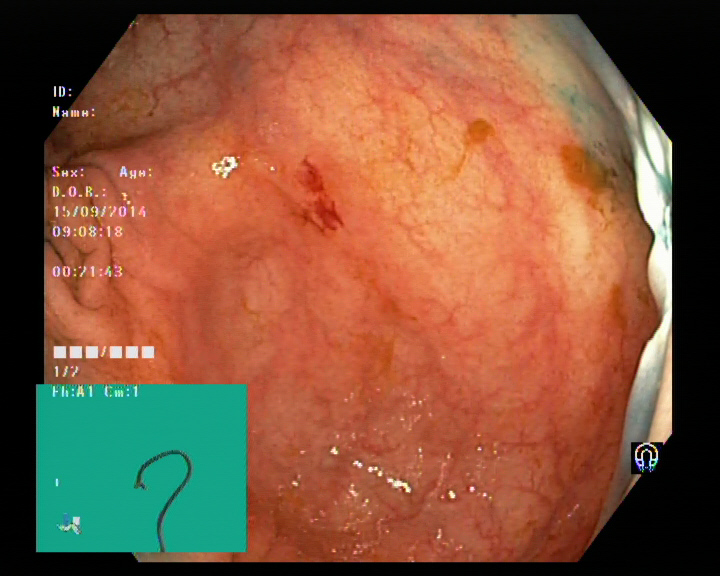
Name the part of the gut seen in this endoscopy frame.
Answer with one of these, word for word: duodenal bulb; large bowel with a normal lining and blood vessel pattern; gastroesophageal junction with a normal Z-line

large bowel with a normal lining and blood vessel pattern